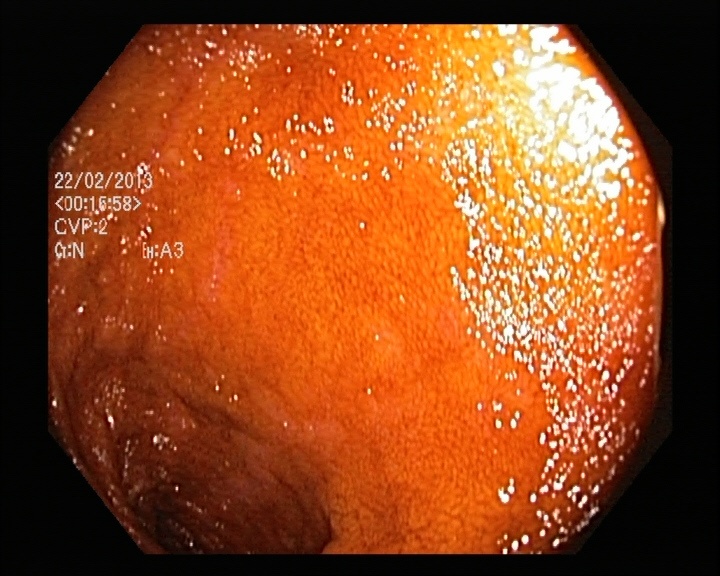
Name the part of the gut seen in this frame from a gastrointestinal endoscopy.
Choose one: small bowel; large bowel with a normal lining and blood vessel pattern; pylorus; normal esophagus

small bowel